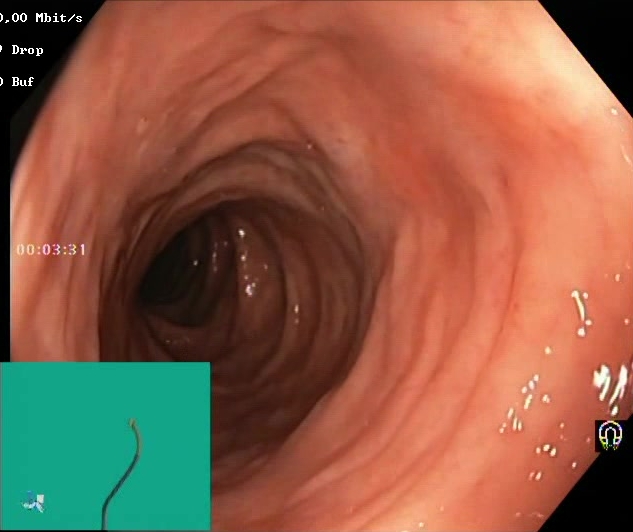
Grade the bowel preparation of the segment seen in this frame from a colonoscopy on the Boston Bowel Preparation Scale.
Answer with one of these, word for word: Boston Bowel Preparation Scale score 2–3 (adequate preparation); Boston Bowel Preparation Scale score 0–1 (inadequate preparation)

Boston Bowel Preparation Scale score 2–3 (adequate preparation)